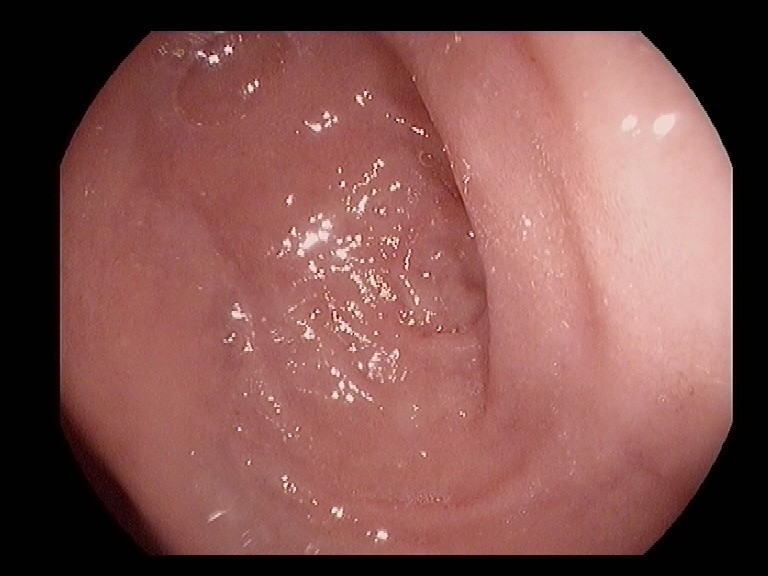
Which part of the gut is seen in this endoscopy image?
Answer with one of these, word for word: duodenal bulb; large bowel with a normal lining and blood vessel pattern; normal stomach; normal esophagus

duodenal bulb